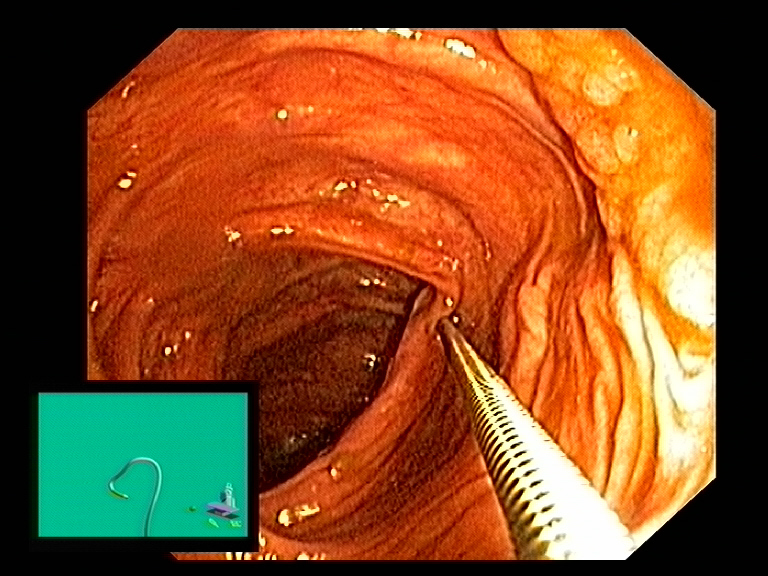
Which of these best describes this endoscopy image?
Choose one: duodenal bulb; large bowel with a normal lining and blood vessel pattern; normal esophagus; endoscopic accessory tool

endoscopic accessory tool